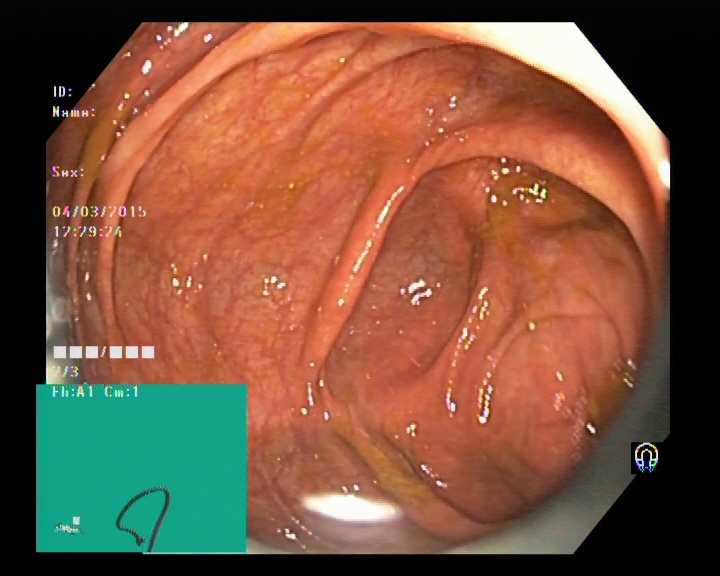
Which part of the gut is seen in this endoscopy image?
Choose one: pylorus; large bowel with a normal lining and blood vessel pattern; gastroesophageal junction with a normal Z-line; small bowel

large bowel with a normal lining and blood vessel pattern